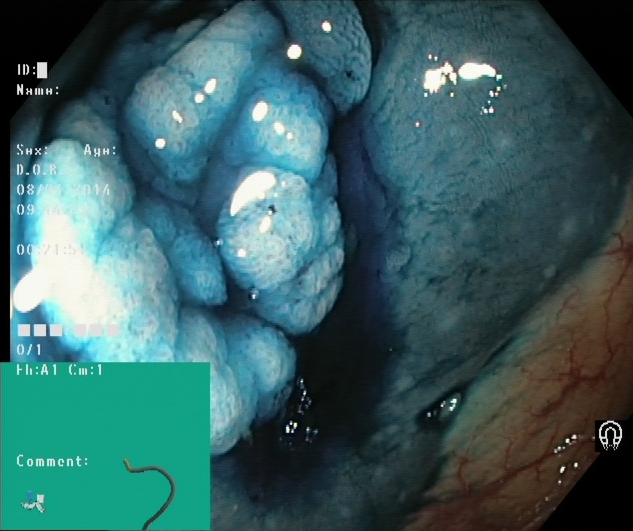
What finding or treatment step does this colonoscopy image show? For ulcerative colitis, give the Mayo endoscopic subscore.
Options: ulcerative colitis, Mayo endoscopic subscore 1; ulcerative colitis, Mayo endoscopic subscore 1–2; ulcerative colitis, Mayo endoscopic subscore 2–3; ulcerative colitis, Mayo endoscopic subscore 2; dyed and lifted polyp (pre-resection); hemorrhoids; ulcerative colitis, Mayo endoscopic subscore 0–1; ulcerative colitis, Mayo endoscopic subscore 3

dyed and lifted polyp (pre-resection)